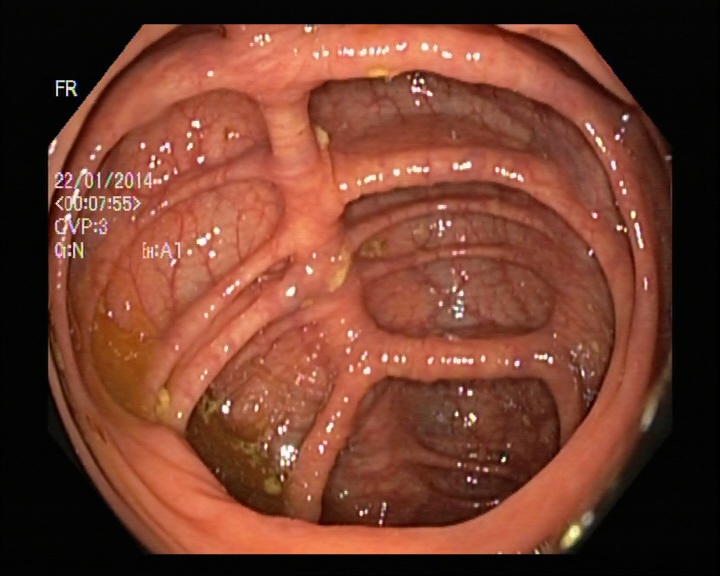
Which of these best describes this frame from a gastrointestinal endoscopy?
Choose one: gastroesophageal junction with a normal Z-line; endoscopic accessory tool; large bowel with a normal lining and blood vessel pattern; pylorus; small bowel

large bowel with a normal lining and blood vessel pattern